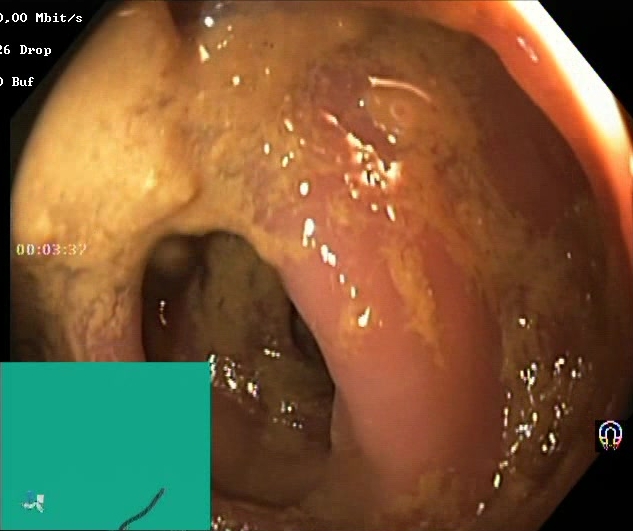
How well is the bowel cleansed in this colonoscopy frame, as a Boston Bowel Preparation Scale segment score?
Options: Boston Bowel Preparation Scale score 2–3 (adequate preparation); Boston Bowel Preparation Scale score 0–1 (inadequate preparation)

Boston Bowel Preparation Scale score 0–1 (inadequate preparation)